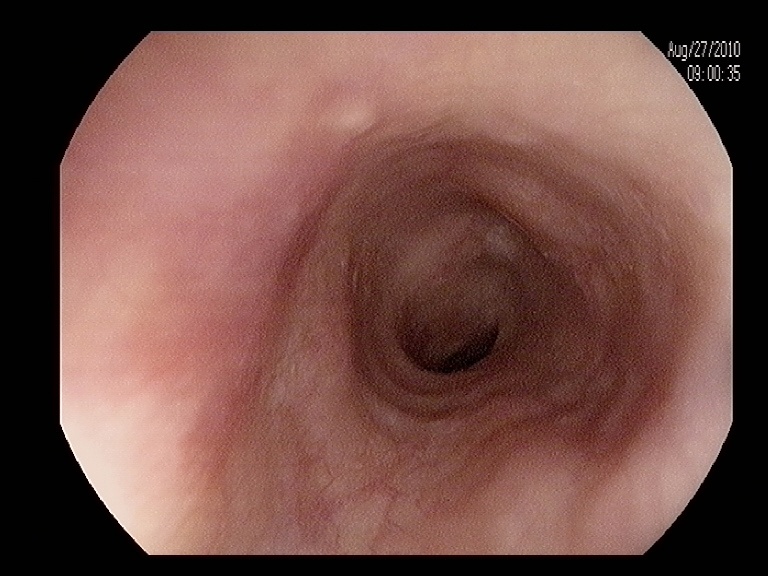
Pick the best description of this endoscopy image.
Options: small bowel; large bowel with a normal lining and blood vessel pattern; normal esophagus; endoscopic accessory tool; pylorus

normal esophagus